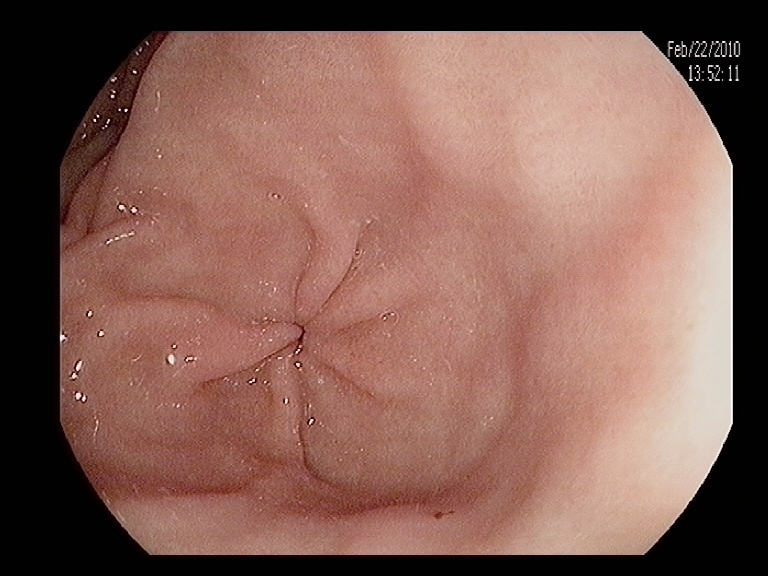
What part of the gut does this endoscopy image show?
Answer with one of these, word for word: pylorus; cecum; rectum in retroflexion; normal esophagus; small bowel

pylorus